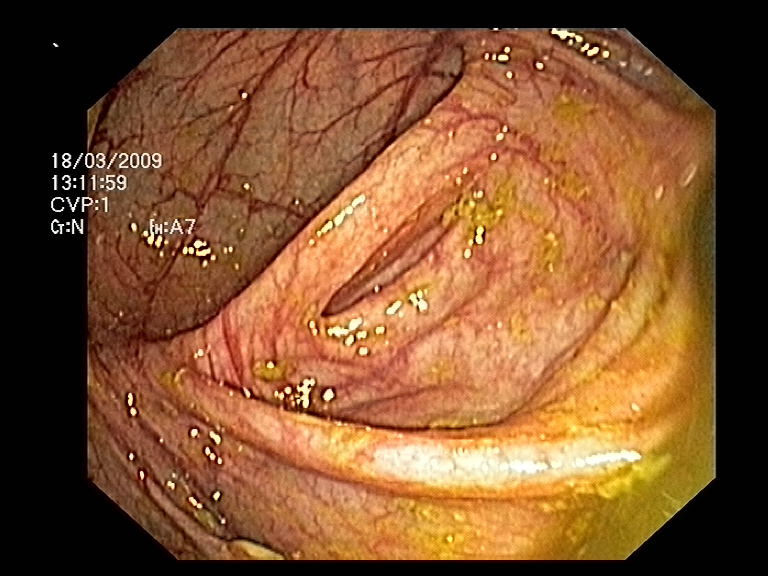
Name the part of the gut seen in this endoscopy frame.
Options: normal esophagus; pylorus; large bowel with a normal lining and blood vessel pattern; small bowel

large bowel with a normal lining and blood vessel pattern